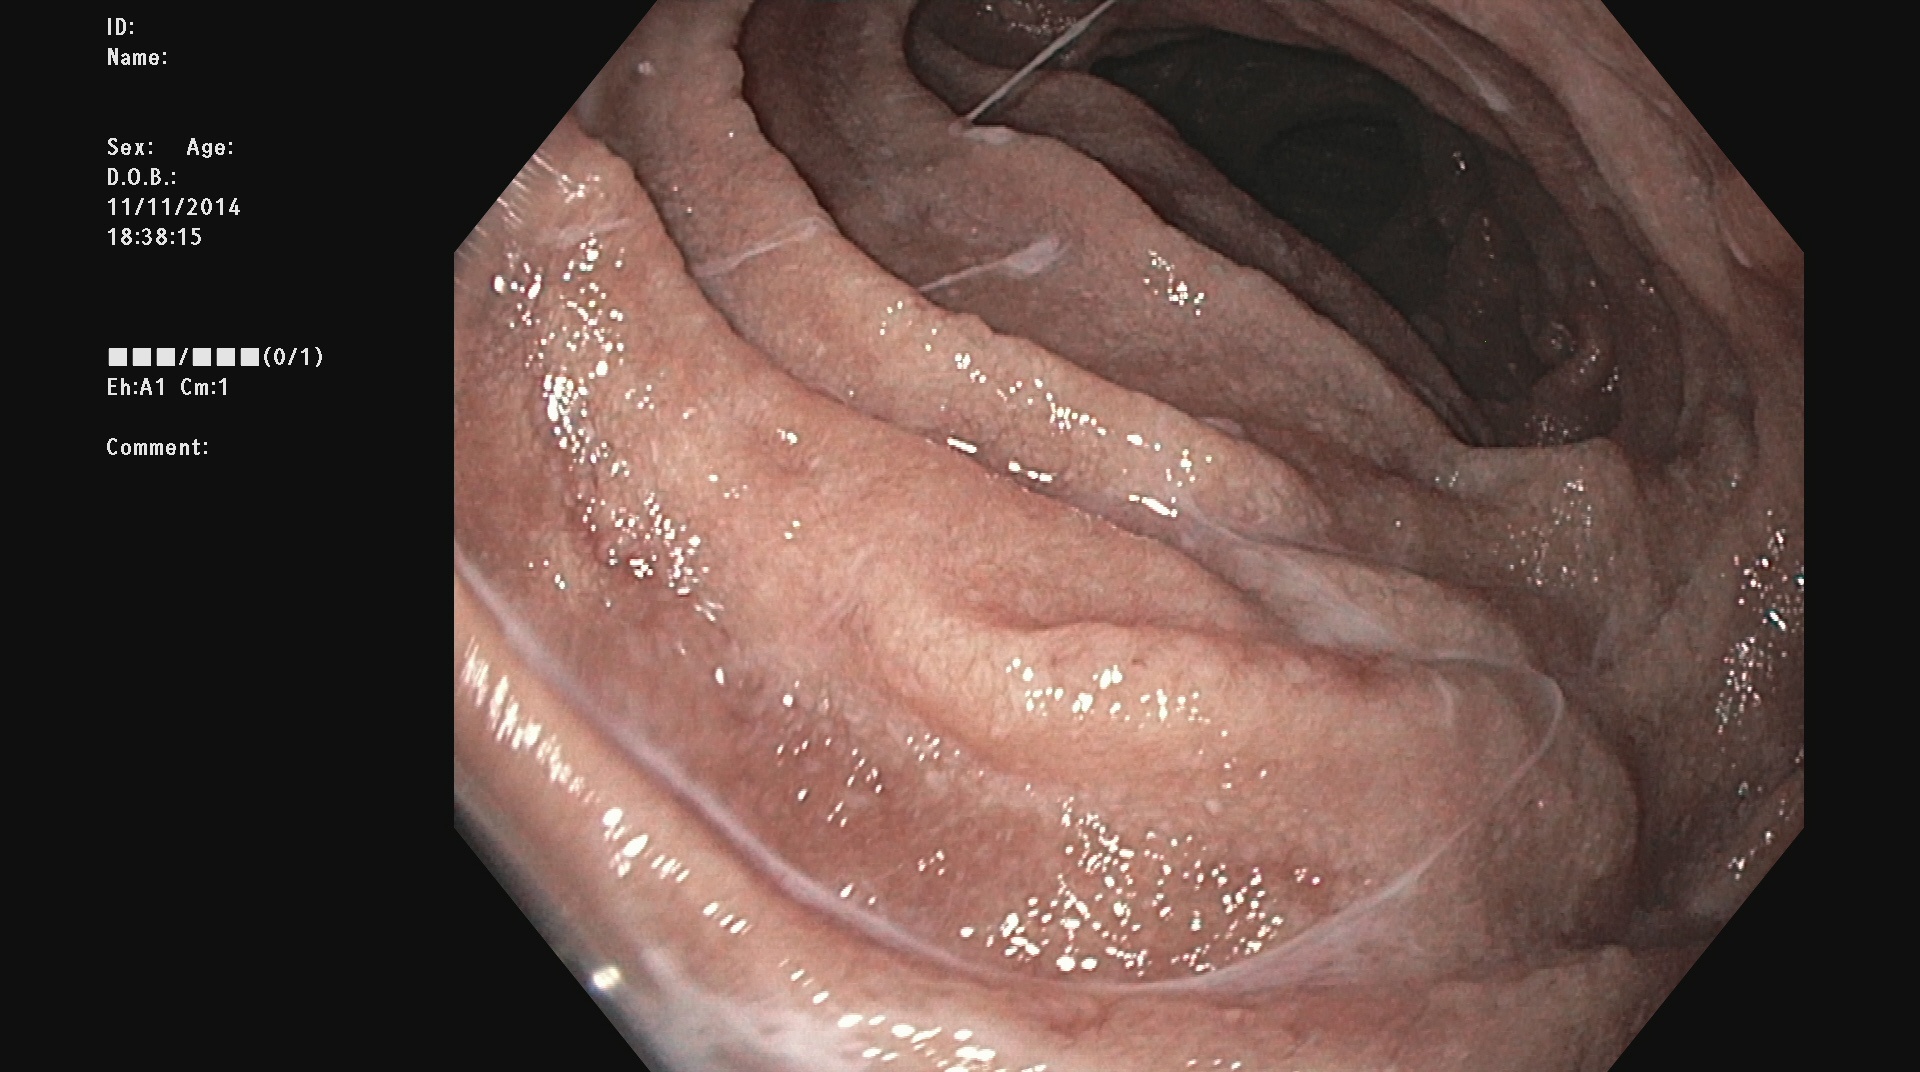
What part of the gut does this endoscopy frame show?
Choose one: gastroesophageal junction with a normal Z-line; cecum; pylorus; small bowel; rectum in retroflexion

small bowel